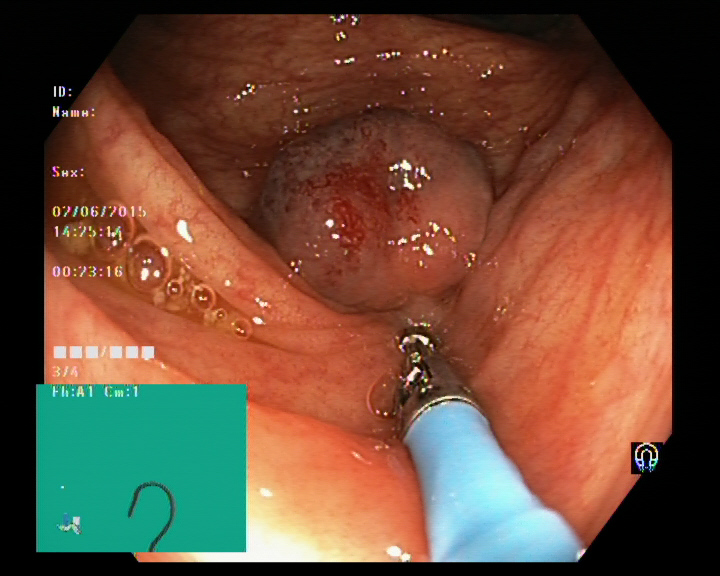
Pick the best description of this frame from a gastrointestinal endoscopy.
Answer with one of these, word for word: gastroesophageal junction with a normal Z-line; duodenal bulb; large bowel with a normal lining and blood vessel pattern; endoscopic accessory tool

endoscopic accessory tool